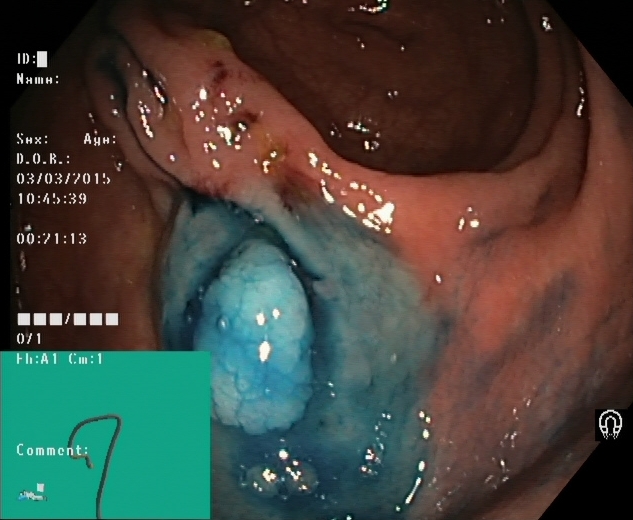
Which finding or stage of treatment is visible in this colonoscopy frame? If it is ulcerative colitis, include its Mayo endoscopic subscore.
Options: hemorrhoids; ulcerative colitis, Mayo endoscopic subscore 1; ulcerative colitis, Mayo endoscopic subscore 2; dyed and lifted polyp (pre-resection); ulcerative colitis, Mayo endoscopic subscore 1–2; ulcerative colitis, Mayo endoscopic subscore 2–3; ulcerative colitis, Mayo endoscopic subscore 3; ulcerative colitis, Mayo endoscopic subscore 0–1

dyed and lifted polyp (pre-resection)